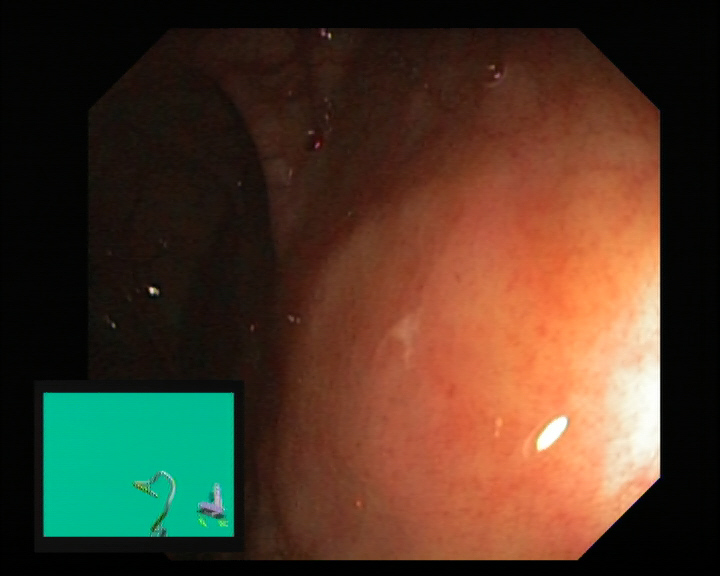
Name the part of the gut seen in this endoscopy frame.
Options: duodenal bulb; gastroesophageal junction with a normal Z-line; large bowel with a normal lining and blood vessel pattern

large bowel with a normal lining and blood vessel pattern